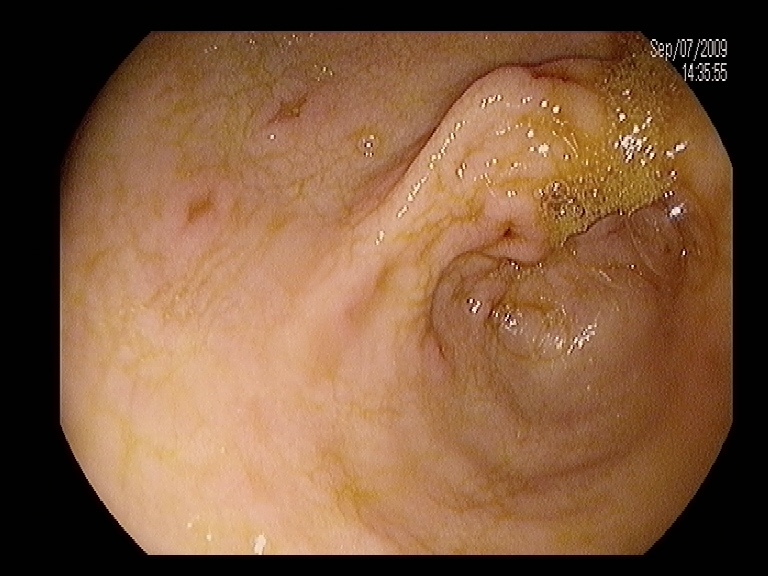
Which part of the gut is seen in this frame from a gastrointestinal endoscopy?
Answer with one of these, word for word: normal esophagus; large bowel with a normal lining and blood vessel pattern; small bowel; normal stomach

normal stomach